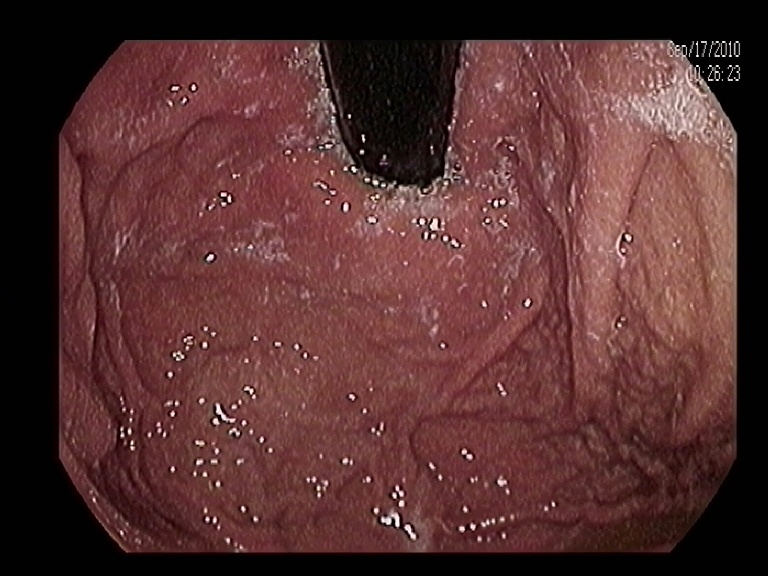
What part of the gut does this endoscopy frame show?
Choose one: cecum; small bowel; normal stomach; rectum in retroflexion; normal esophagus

normal stomach